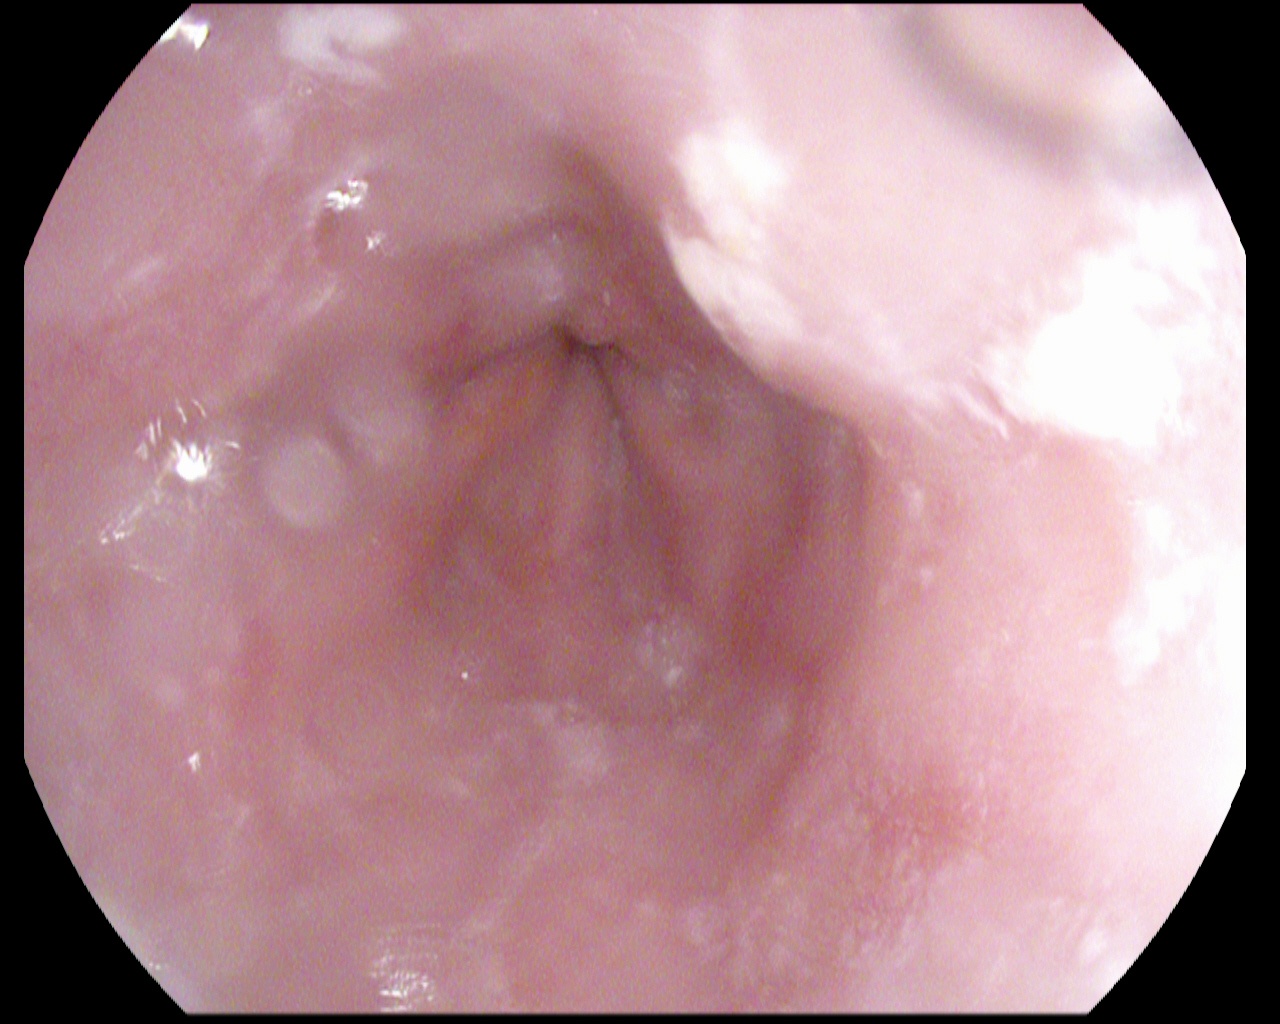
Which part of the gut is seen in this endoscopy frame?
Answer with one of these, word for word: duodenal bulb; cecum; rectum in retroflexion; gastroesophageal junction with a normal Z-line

gastroesophageal junction with a normal Z-line